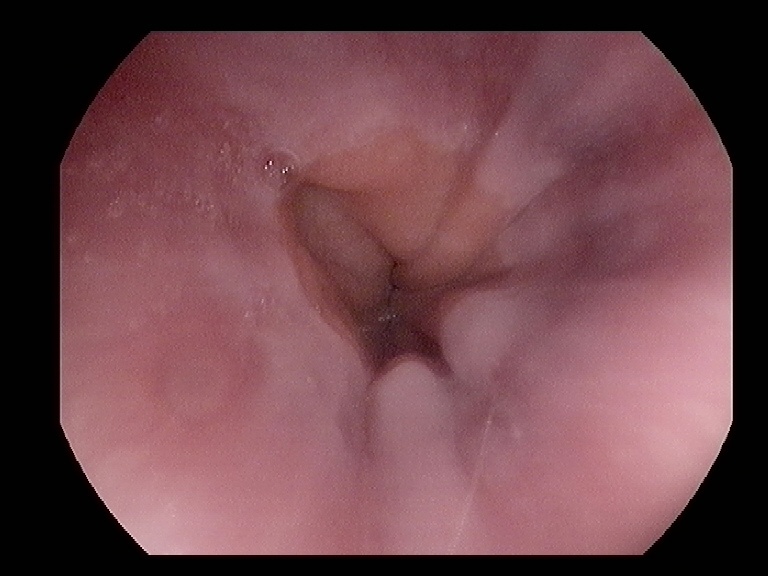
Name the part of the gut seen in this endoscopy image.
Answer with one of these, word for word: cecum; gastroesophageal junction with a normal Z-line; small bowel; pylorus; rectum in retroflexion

gastroesophageal junction with a normal Z-line